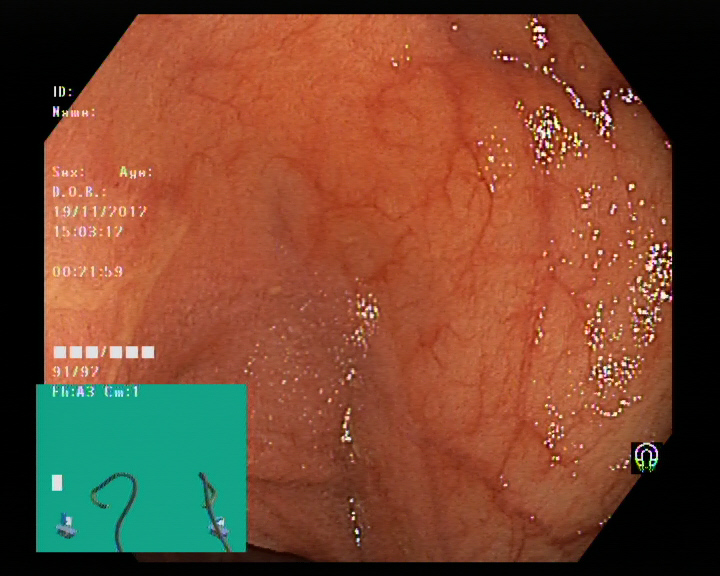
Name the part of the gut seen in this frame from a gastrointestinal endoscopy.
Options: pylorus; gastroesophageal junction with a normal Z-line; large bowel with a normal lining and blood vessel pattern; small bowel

small bowel